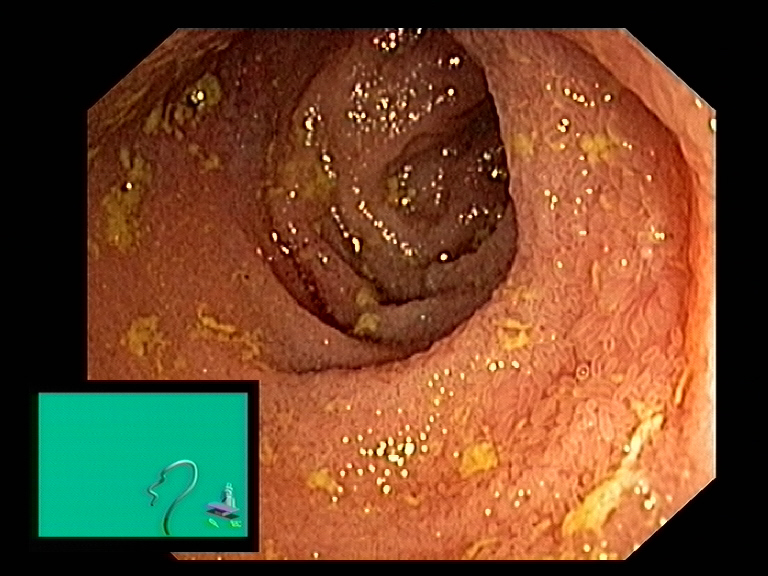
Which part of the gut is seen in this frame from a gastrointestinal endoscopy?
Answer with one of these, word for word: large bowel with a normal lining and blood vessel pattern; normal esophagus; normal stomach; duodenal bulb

large bowel with a normal lining and blood vessel pattern